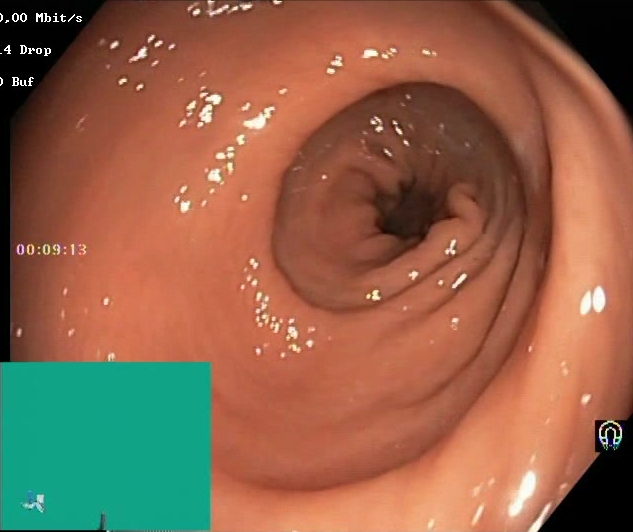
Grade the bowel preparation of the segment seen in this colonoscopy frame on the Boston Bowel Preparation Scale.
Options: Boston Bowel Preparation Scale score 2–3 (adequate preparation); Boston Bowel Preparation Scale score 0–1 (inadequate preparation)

Boston Bowel Preparation Scale score 2–3 (adequate preparation)